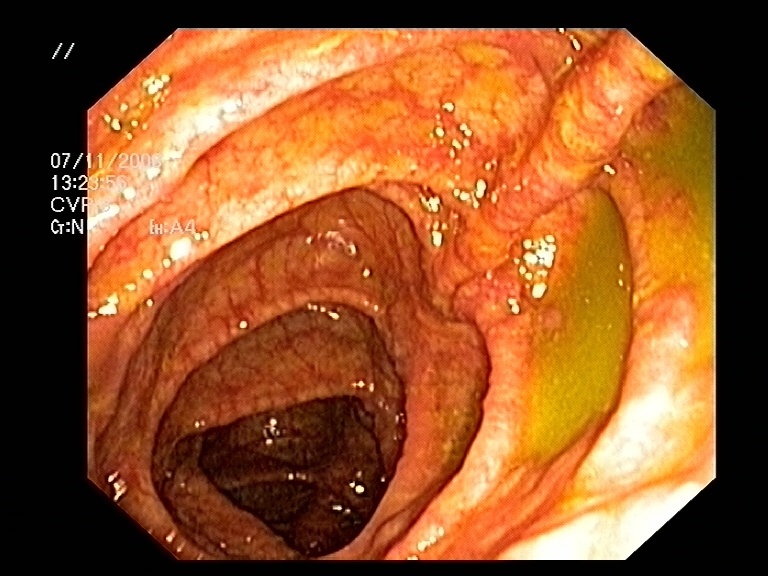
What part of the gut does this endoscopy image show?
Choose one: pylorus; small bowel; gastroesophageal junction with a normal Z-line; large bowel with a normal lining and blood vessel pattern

large bowel with a normal lining and blood vessel pattern